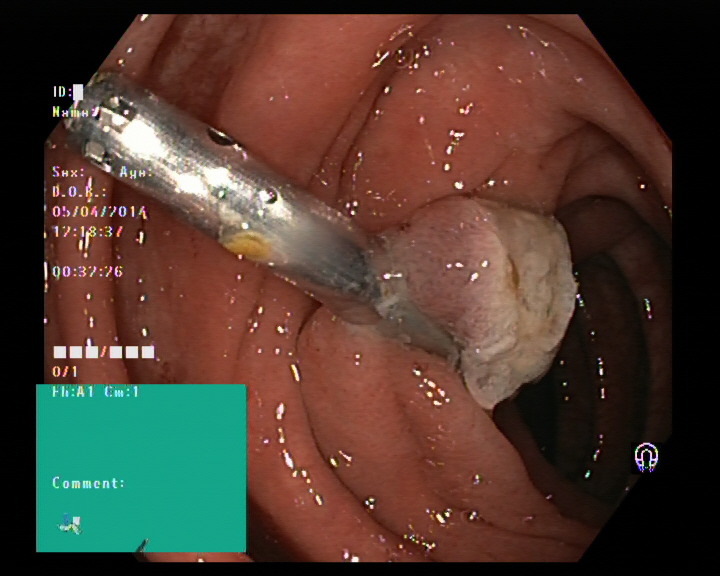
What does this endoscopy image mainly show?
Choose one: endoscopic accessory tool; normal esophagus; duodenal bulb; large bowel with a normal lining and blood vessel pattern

endoscopic accessory tool